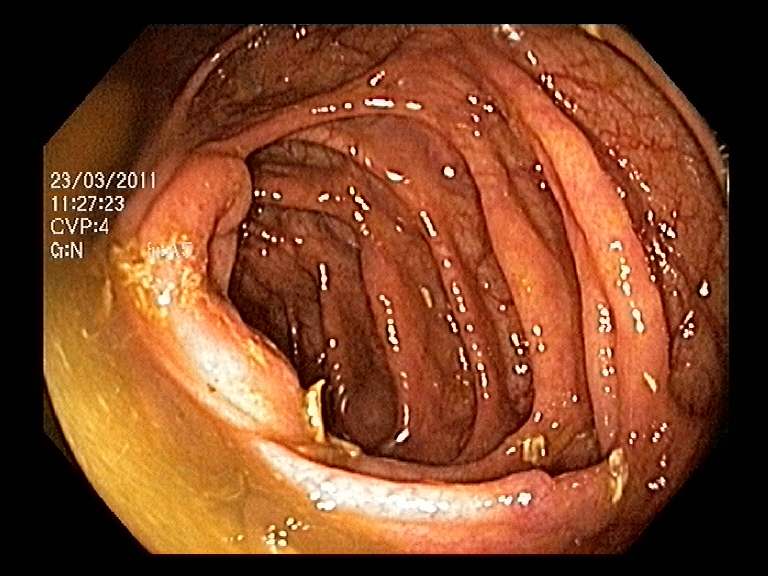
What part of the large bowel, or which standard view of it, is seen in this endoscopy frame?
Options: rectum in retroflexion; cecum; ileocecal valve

ileocecal valve